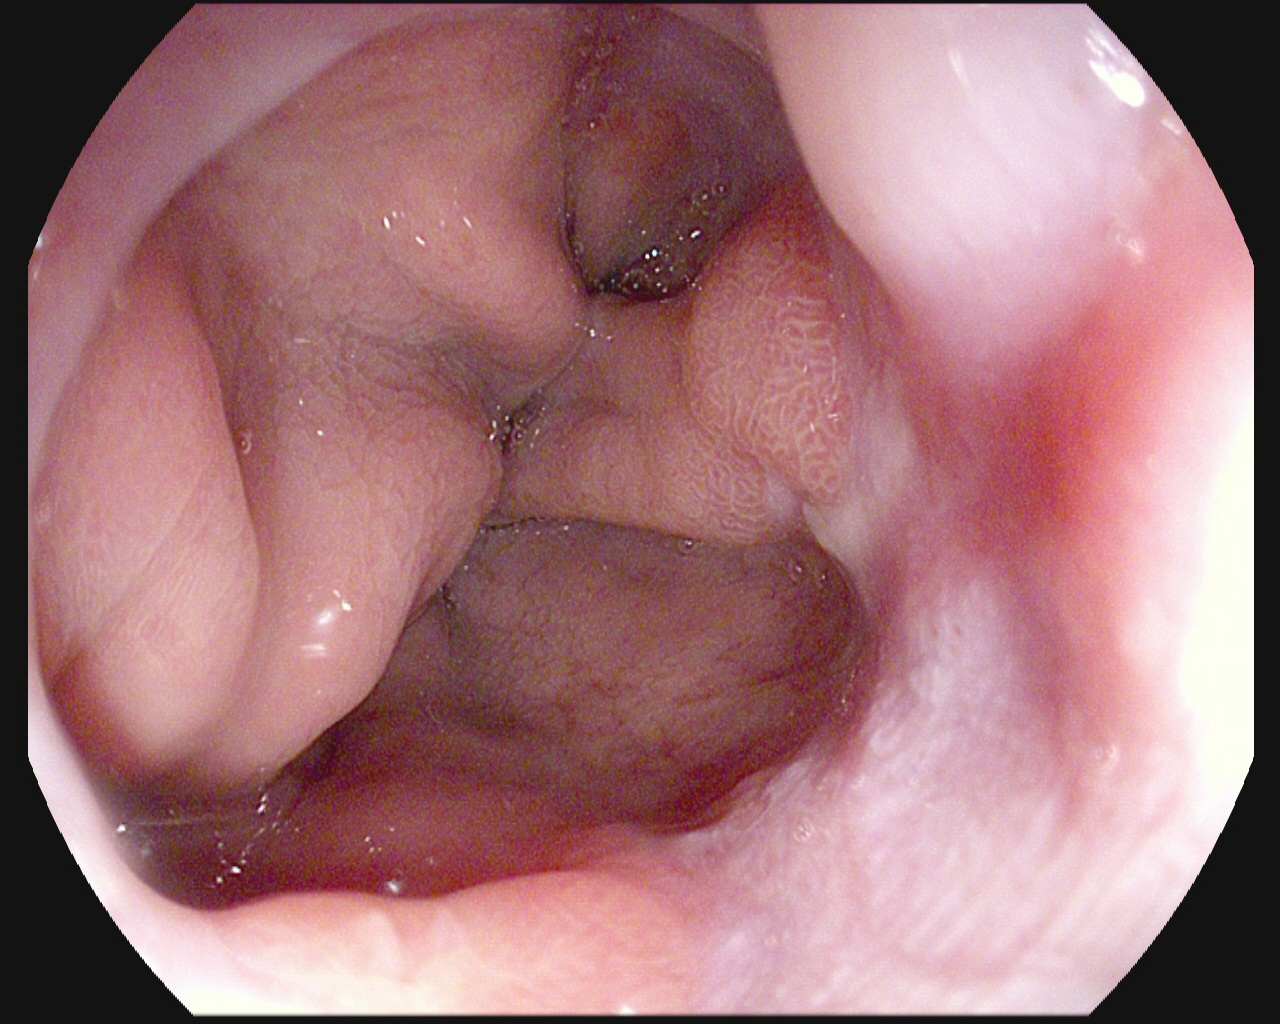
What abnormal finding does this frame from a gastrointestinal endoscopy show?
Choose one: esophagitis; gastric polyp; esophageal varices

esophagitis